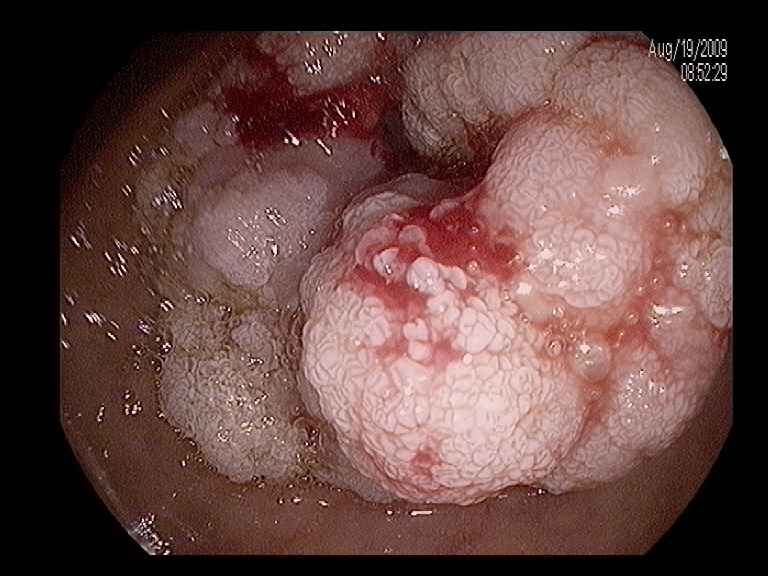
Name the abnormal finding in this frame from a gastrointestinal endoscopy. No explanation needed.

colon polyp